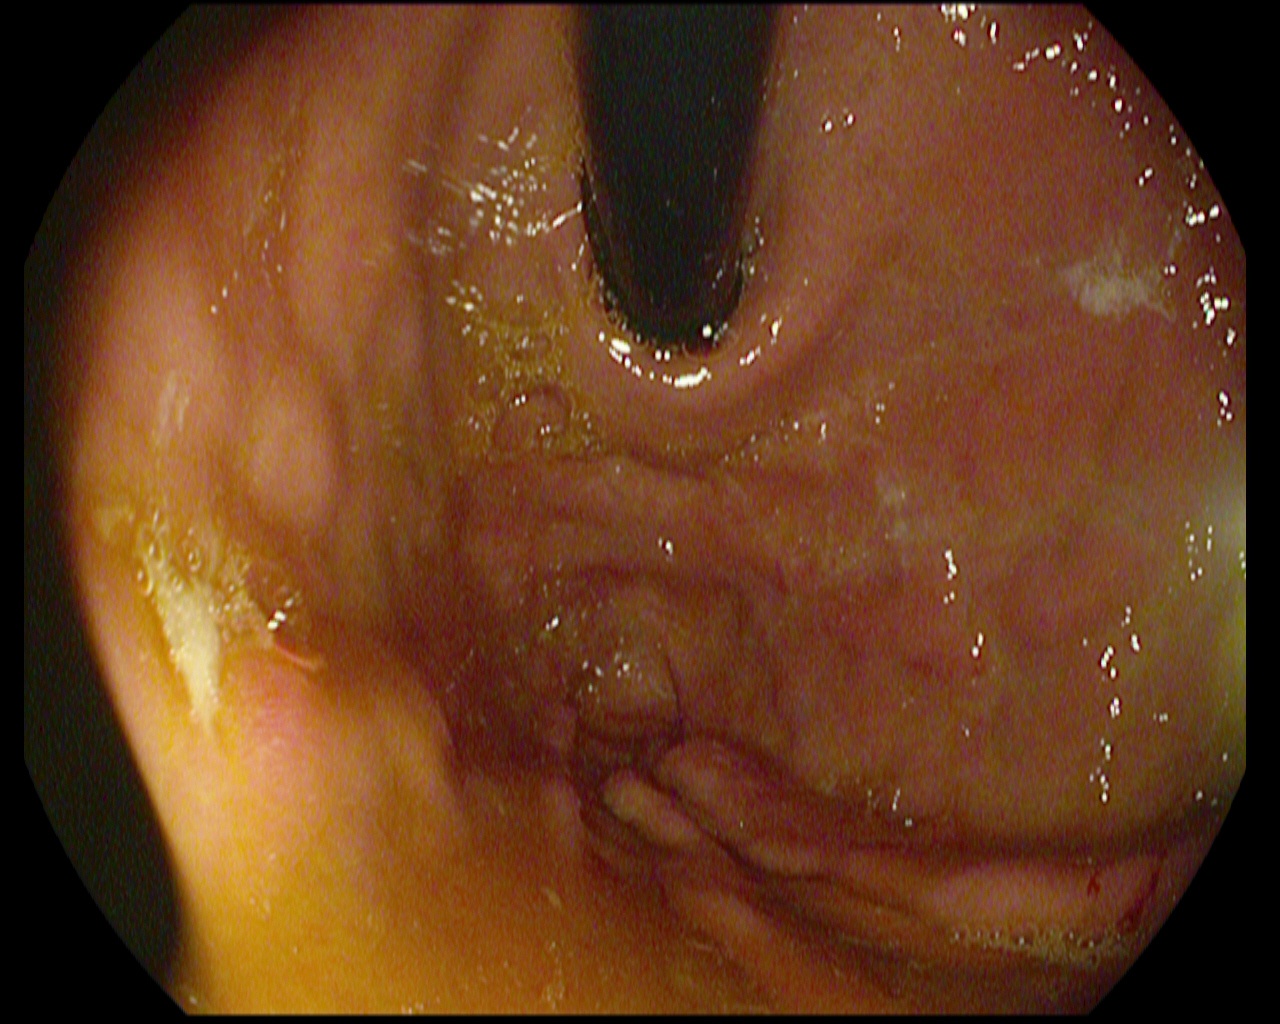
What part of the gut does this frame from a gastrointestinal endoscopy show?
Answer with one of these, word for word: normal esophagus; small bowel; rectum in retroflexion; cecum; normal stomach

normal stomach